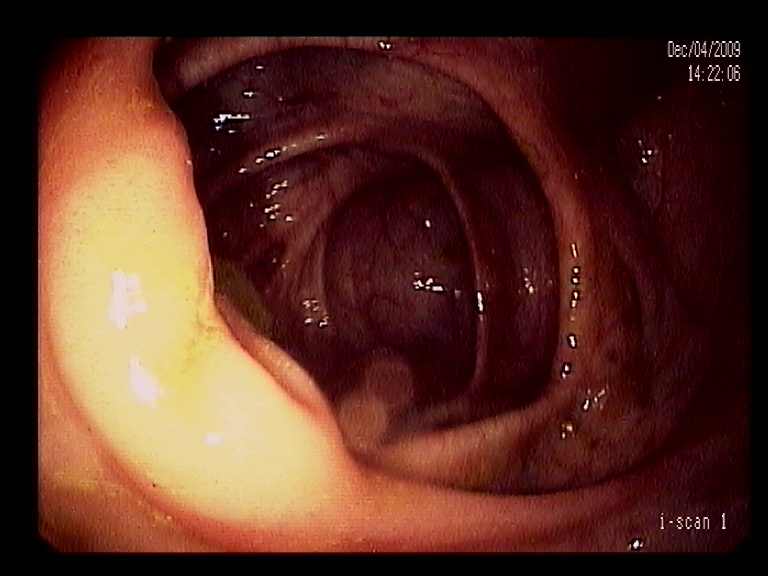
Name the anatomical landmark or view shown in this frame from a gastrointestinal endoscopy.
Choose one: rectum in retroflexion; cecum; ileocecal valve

ileocecal valve